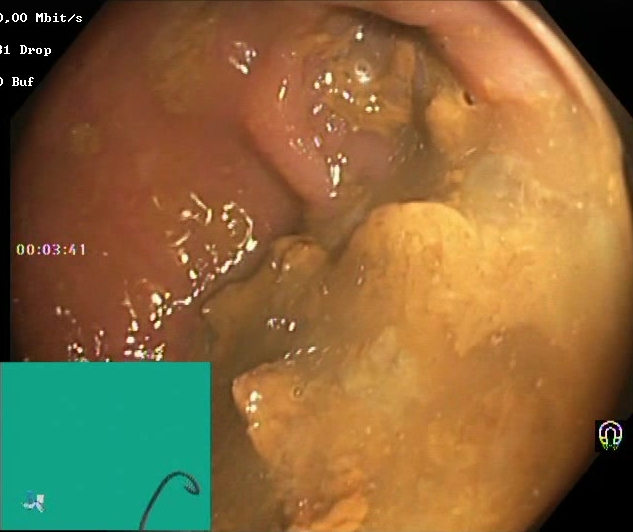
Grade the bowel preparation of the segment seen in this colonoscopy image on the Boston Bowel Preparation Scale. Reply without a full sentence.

Boston Bowel Preparation Scale score 0–1 (inadequate preparation)